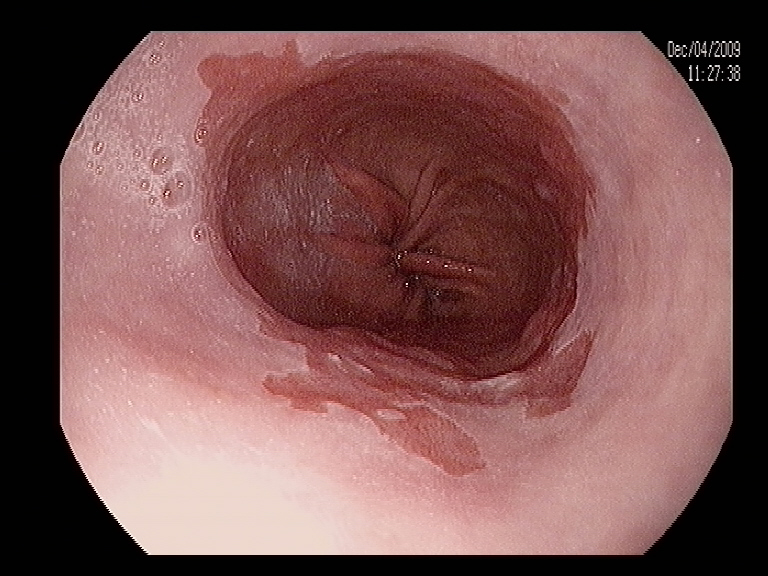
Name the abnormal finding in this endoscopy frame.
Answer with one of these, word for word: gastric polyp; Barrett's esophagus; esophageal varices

Barrett's esophagus